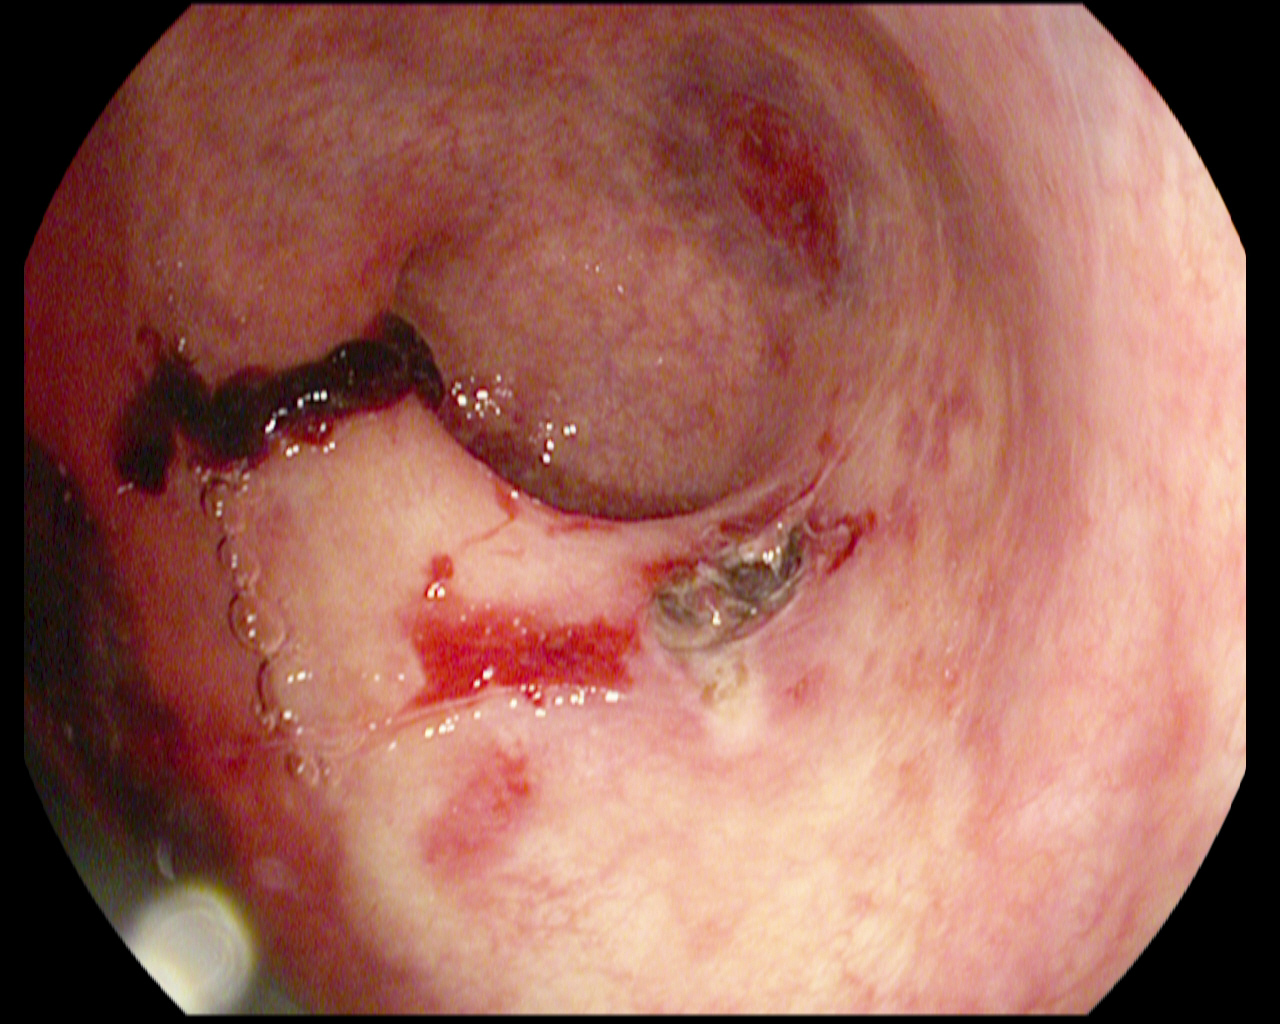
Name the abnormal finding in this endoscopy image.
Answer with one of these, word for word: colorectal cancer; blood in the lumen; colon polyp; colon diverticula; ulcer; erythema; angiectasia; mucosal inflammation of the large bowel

blood in the lumen